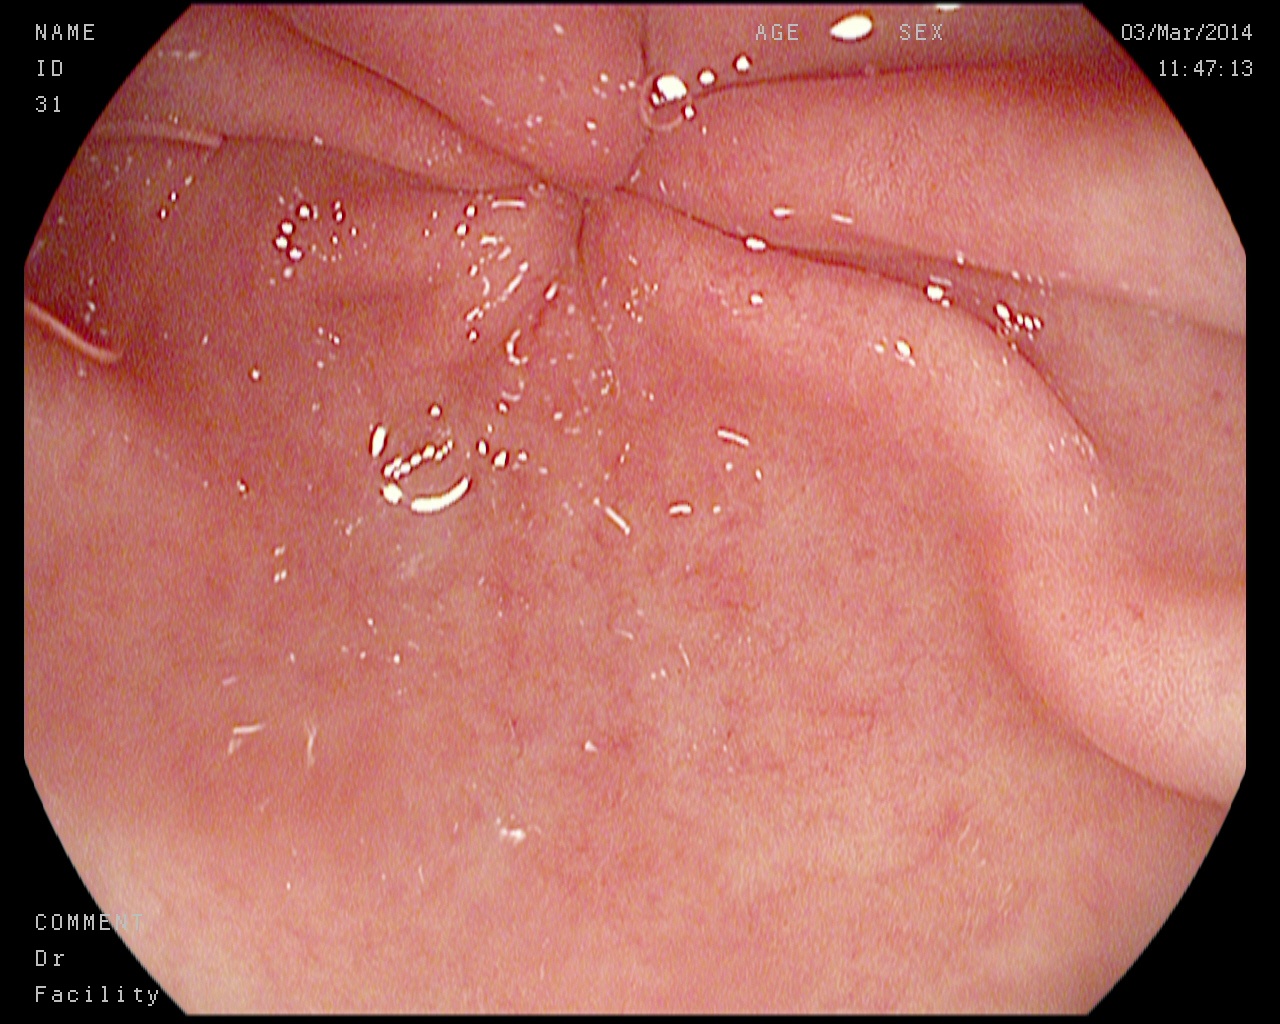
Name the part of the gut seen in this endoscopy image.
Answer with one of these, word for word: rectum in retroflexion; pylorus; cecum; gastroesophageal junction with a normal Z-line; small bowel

pylorus